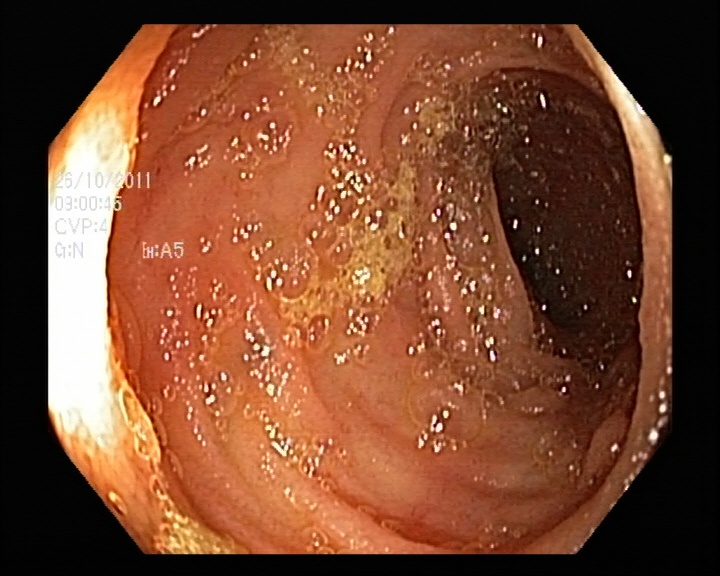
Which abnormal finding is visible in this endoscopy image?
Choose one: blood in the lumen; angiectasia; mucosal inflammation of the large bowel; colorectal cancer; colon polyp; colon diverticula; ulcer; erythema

colon polyp